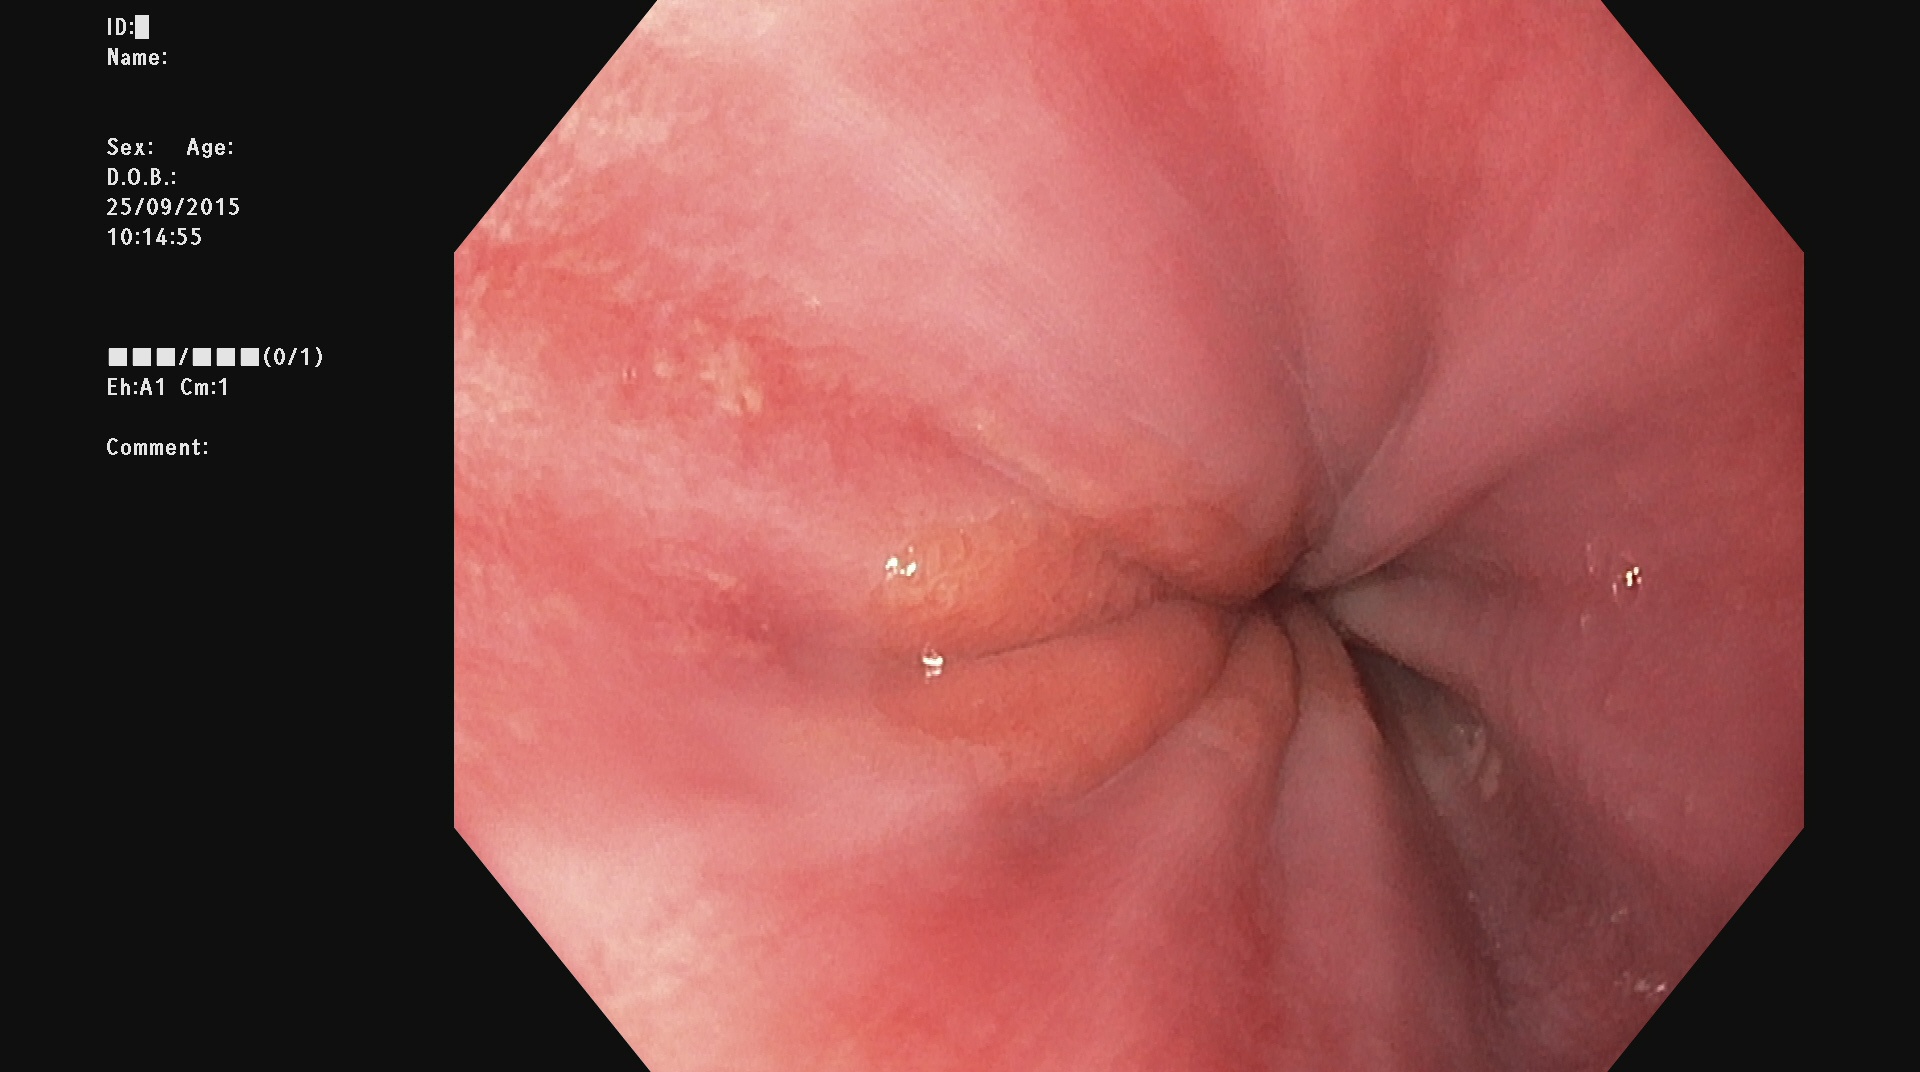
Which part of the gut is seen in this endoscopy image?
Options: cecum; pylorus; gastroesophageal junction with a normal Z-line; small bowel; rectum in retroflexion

gastroesophageal junction with a normal Z-line